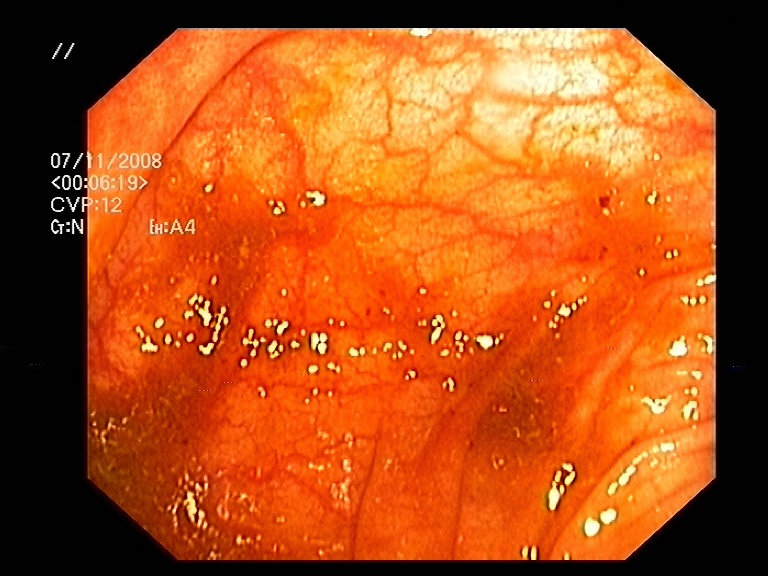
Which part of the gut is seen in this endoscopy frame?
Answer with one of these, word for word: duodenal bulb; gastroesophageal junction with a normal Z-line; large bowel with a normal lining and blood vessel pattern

large bowel with a normal lining and blood vessel pattern